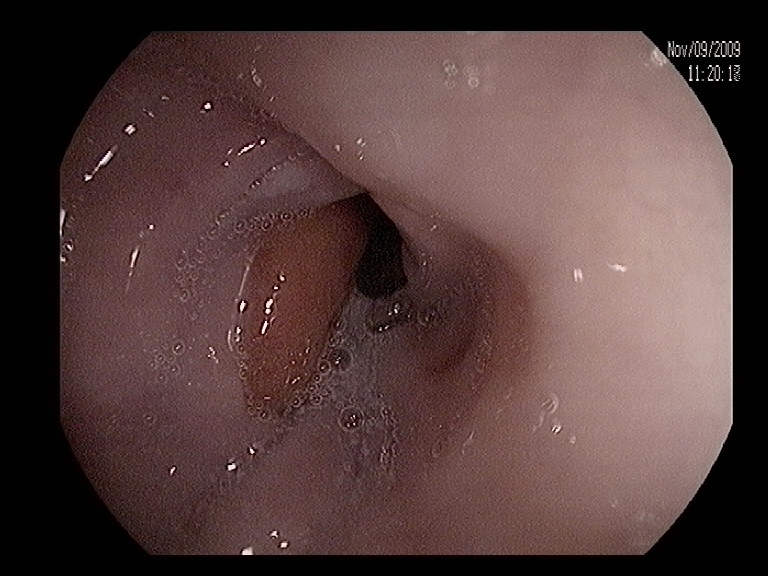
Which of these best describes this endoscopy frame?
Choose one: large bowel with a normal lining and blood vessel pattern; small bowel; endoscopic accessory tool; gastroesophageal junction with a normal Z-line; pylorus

gastroesophageal junction with a normal Z-line